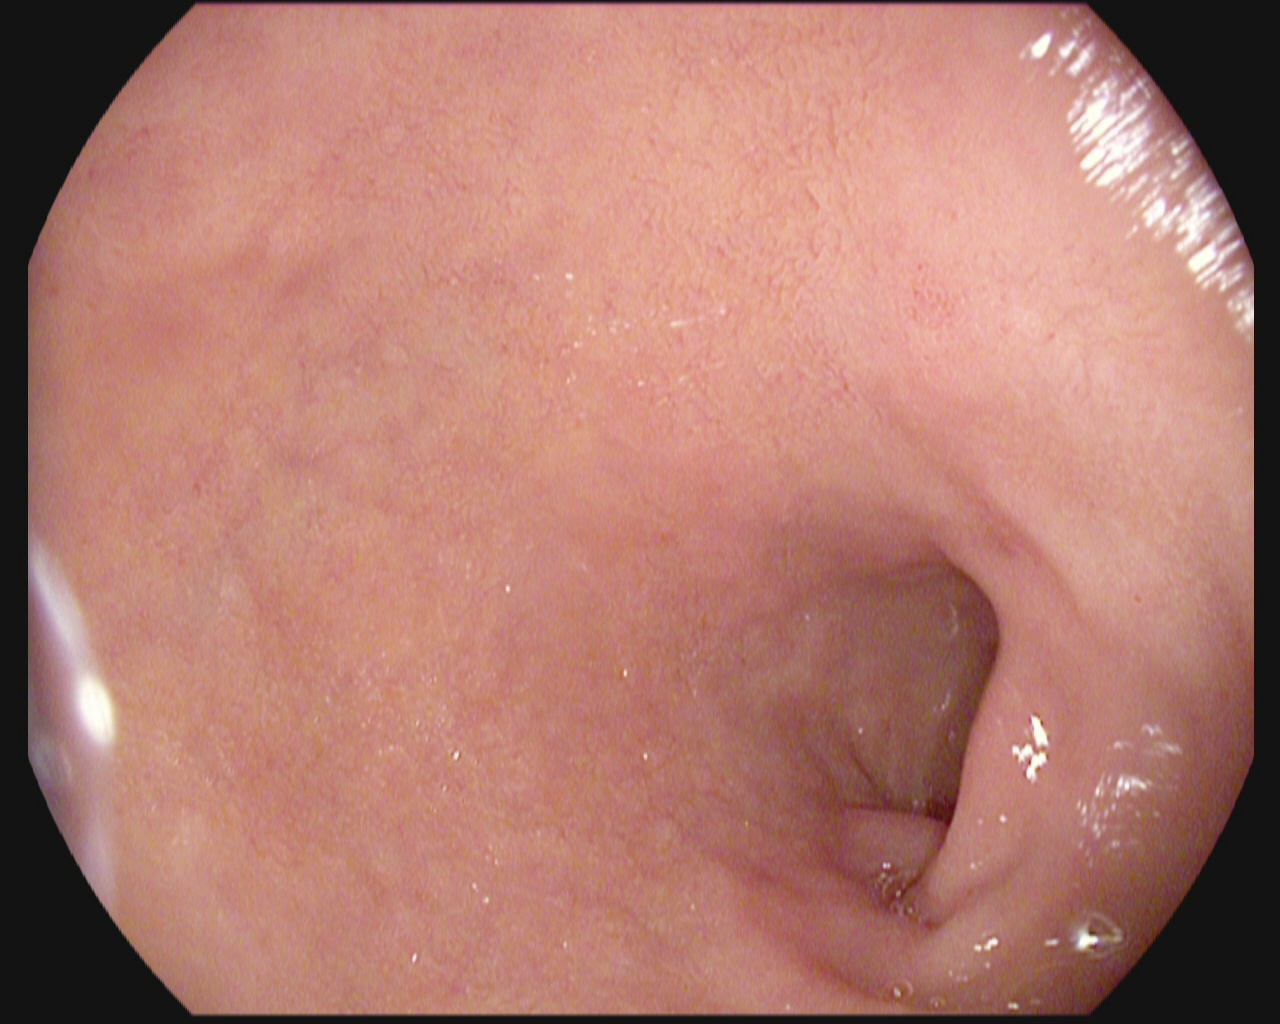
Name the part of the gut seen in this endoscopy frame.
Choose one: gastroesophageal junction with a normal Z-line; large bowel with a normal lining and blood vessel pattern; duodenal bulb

duodenal bulb